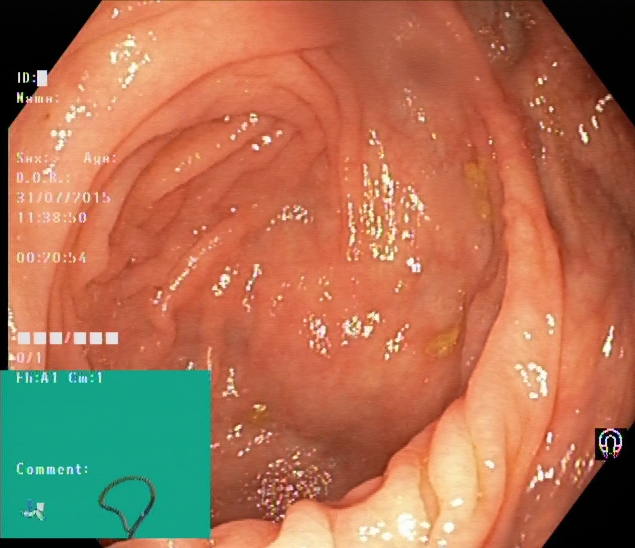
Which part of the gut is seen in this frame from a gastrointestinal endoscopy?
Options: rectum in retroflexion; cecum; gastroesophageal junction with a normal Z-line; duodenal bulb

cecum